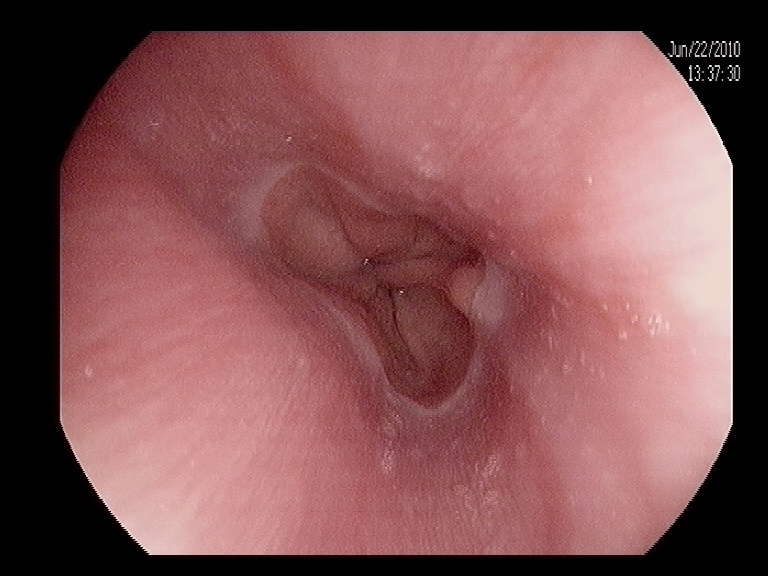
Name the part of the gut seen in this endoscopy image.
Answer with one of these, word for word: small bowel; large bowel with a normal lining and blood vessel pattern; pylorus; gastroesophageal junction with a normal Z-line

gastroesophageal junction with a normal Z-line